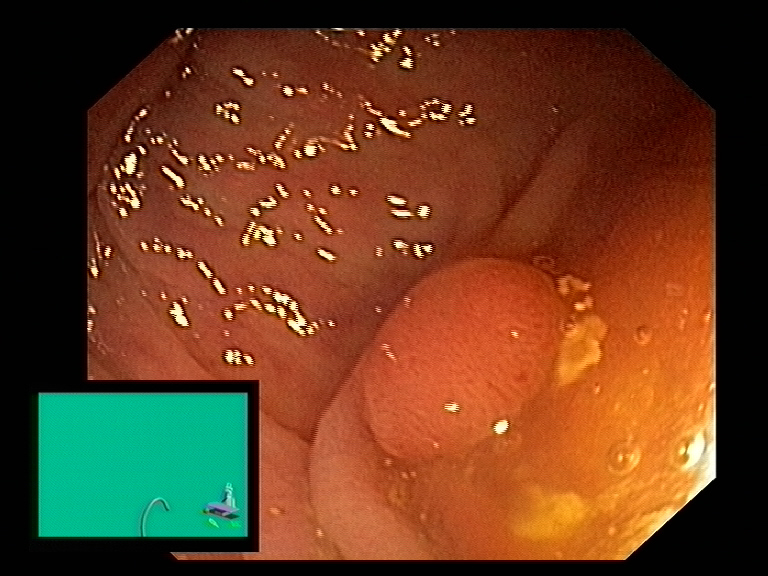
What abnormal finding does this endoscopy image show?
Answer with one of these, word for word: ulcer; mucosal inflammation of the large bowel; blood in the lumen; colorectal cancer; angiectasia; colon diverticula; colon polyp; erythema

colon polyp